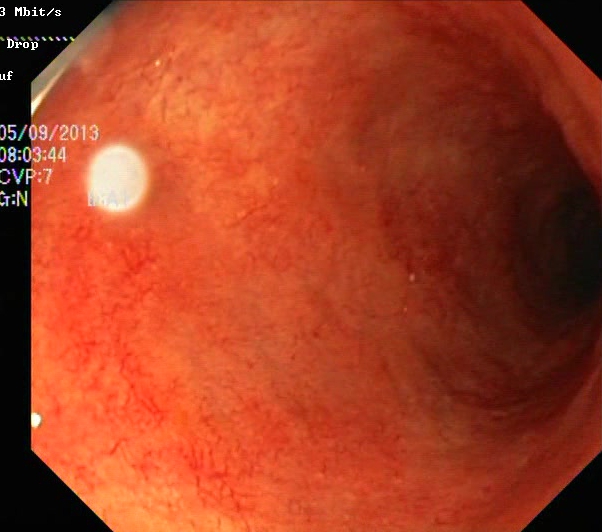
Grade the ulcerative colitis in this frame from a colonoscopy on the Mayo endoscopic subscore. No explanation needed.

ulcerative colitis, Mayo endoscopic subscore 2